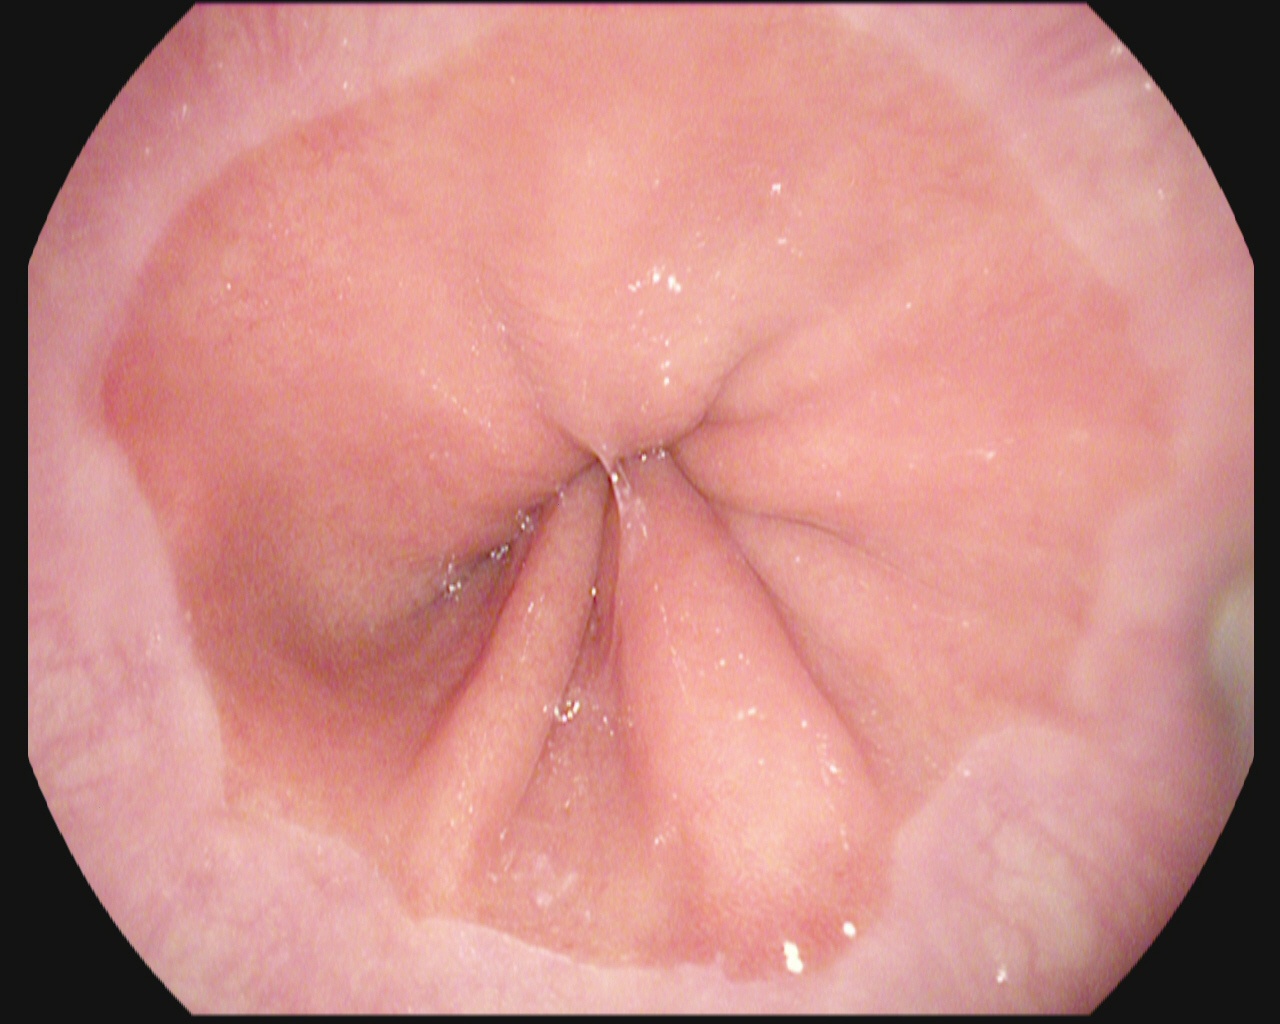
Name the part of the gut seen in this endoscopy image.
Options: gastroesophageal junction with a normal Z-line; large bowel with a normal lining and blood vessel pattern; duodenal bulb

gastroesophageal junction with a normal Z-line